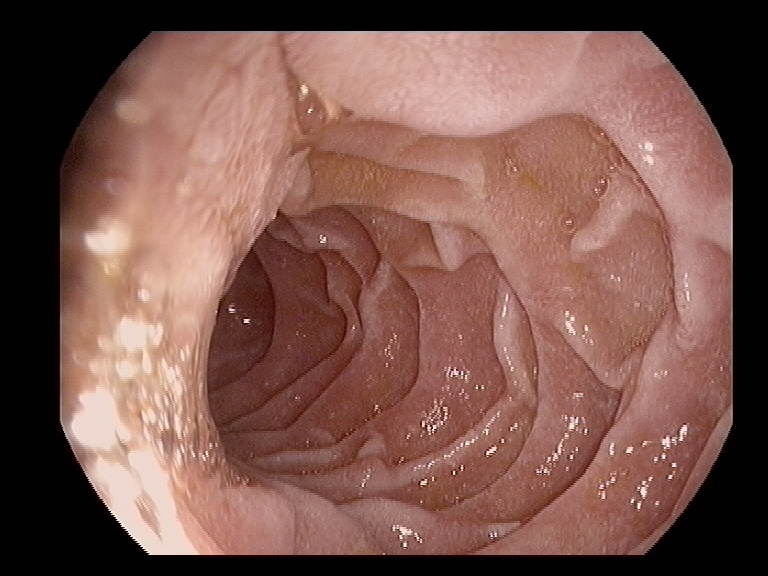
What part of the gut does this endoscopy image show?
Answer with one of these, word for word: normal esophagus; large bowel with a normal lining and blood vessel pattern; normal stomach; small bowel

small bowel